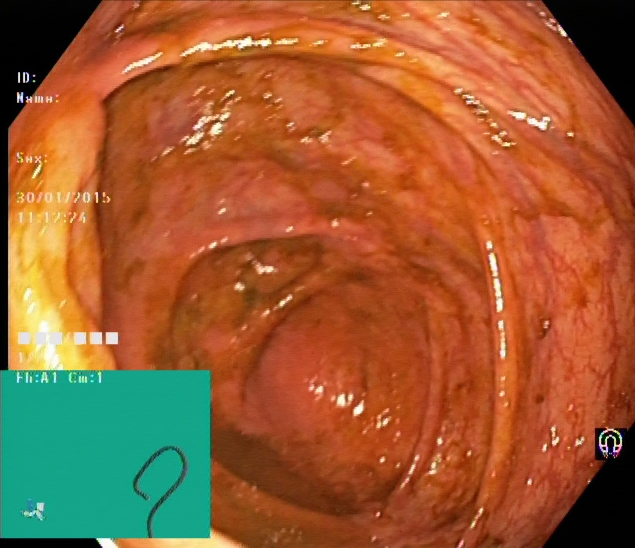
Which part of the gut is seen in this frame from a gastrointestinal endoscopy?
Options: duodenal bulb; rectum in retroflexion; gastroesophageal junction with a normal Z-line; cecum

cecum